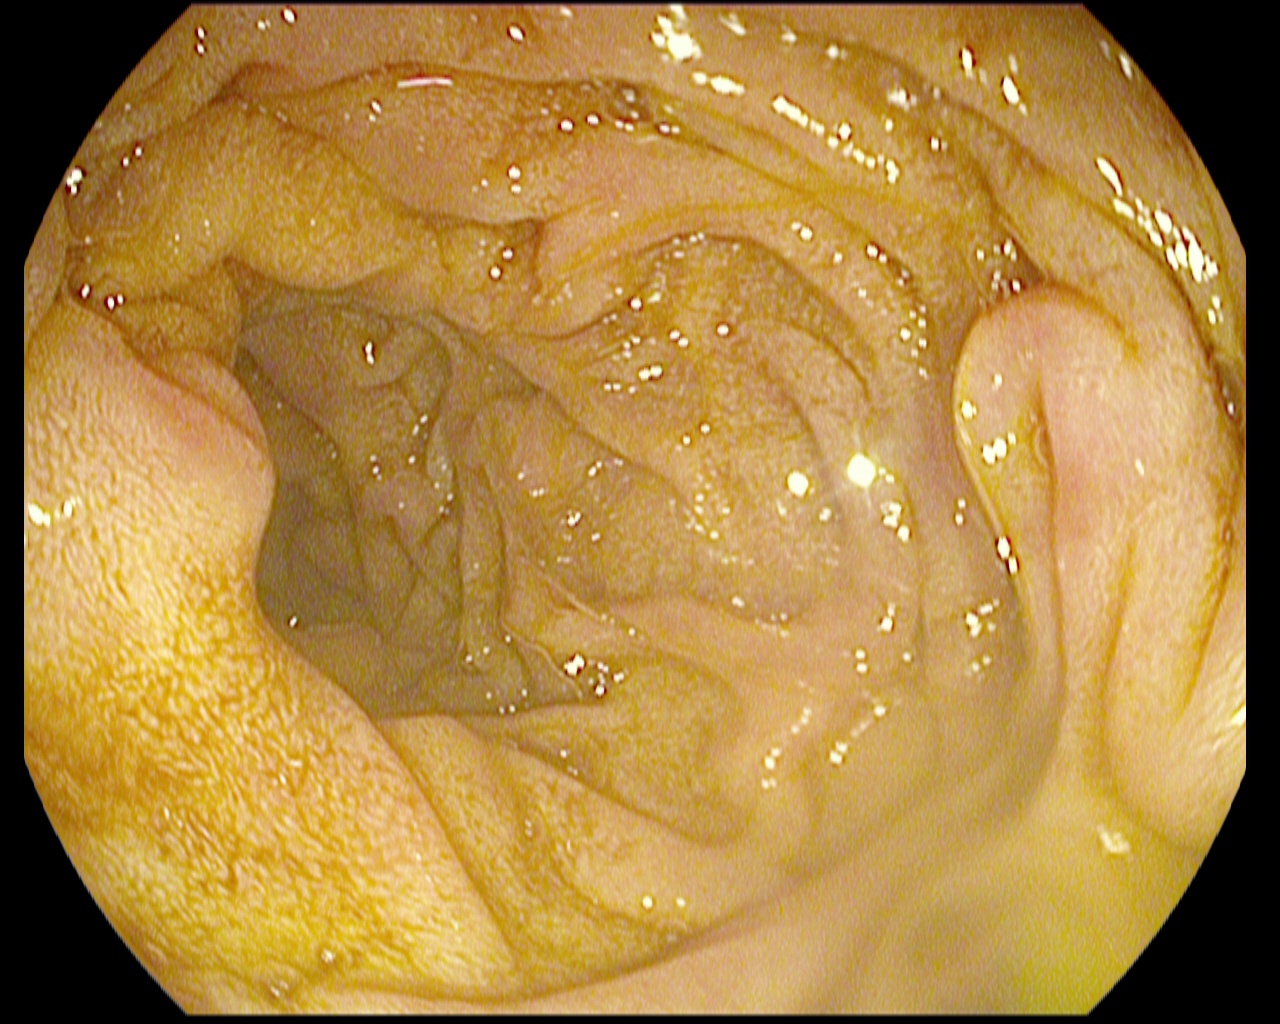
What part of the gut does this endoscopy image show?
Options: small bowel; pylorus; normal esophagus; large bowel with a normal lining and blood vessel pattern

small bowel